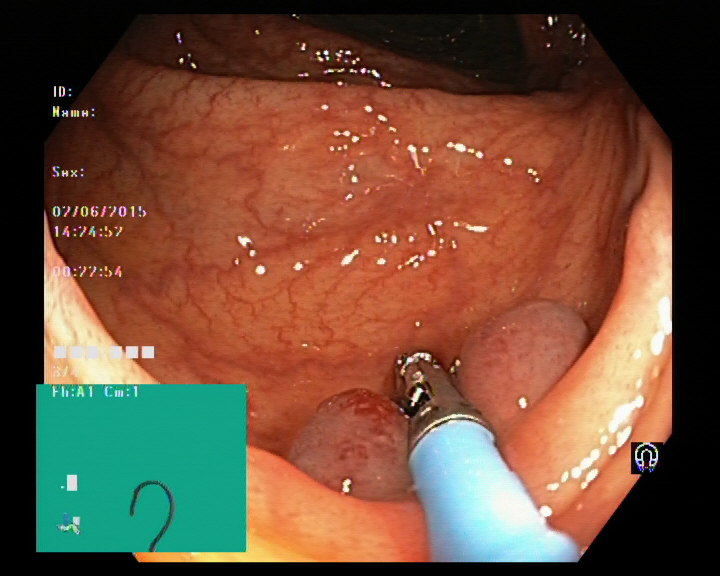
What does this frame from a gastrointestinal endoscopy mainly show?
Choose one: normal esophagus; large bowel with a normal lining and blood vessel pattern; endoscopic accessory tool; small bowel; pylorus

endoscopic accessory tool